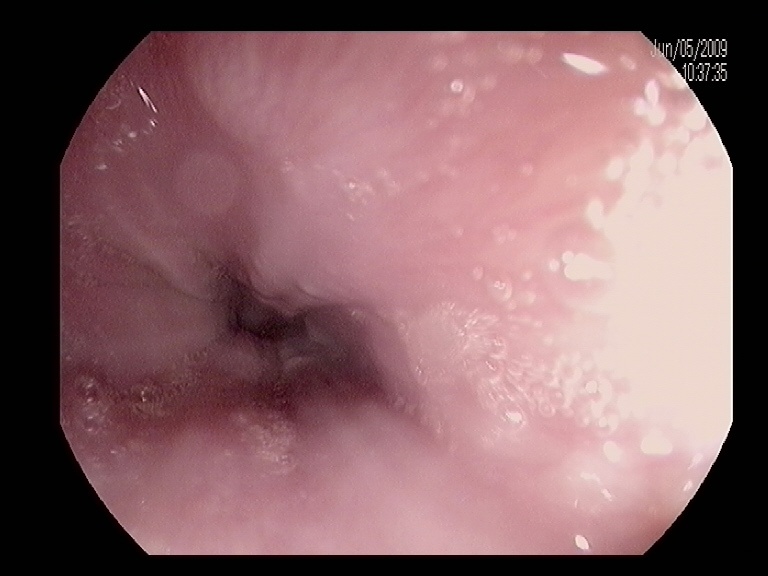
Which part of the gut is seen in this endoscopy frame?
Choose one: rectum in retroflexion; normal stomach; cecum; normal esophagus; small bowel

normal esophagus